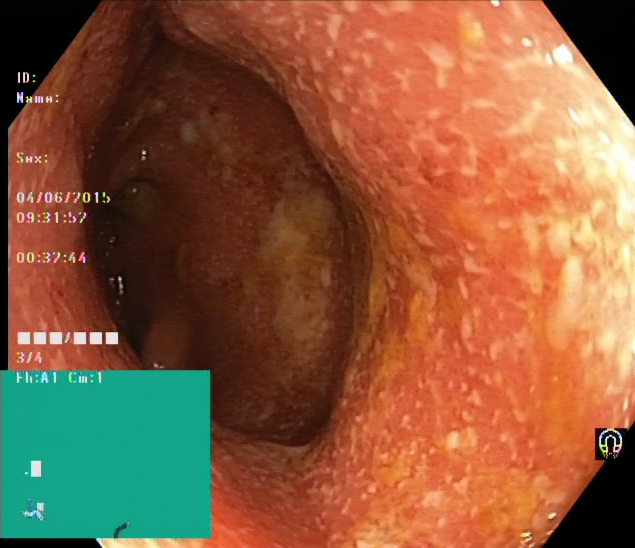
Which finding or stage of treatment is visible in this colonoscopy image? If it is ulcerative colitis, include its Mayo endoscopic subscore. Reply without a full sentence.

ulcerative colitis, Mayo endoscopic subscore 2